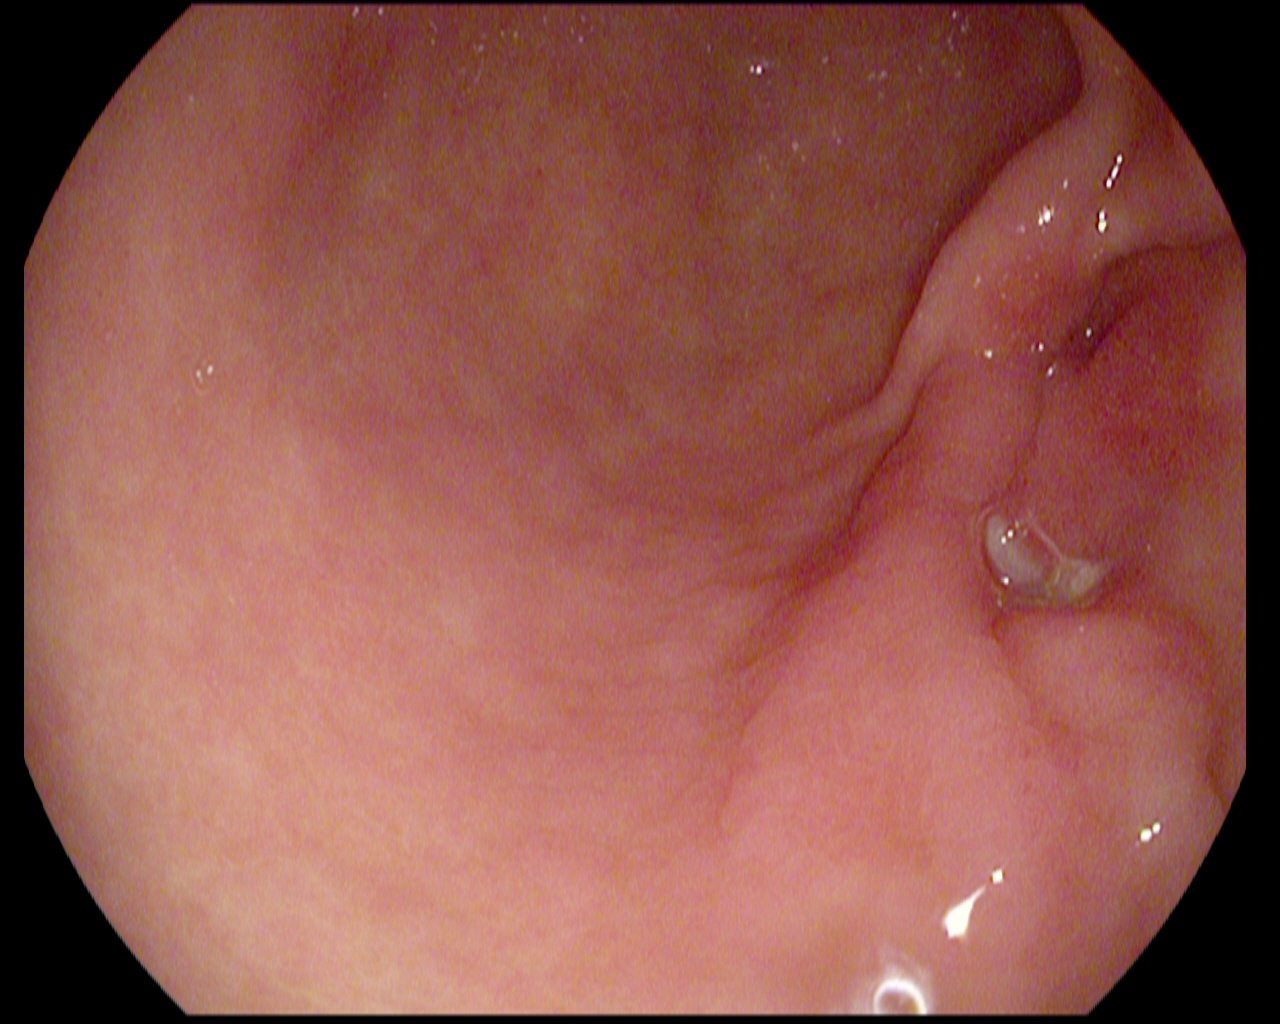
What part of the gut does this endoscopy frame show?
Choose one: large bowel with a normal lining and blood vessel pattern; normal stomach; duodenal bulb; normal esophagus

normal stomach